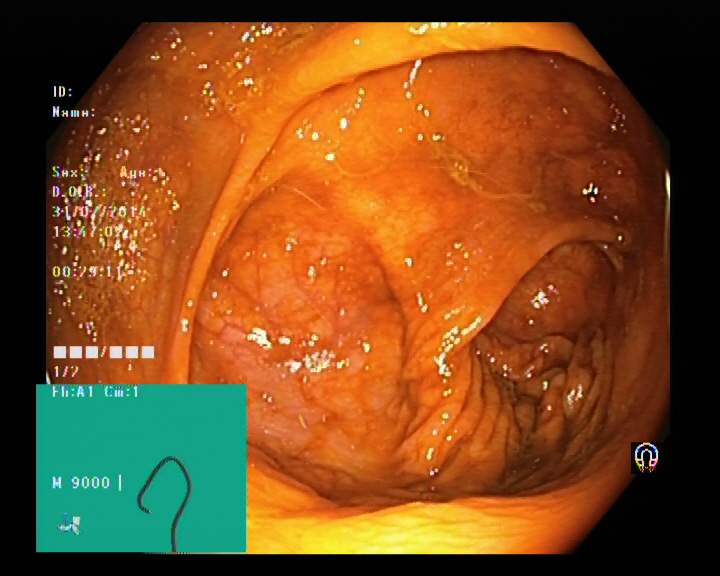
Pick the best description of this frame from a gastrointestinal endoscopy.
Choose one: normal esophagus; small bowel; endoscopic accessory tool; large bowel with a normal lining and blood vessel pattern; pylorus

large bowel with a normal lining and blood vessel pattern